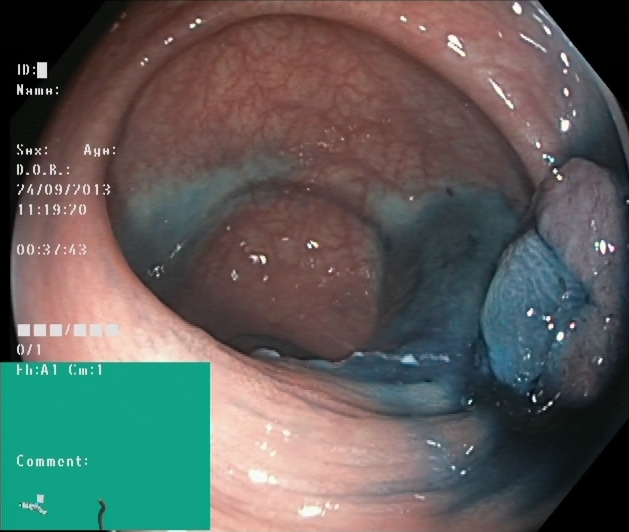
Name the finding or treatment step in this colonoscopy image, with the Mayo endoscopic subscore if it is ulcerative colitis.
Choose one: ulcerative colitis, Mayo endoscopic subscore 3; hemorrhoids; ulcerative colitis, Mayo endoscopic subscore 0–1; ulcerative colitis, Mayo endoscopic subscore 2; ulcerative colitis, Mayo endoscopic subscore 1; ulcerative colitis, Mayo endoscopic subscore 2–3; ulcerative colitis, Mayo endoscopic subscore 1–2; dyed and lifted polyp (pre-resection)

dyed and lifted polyp (pre-resection)